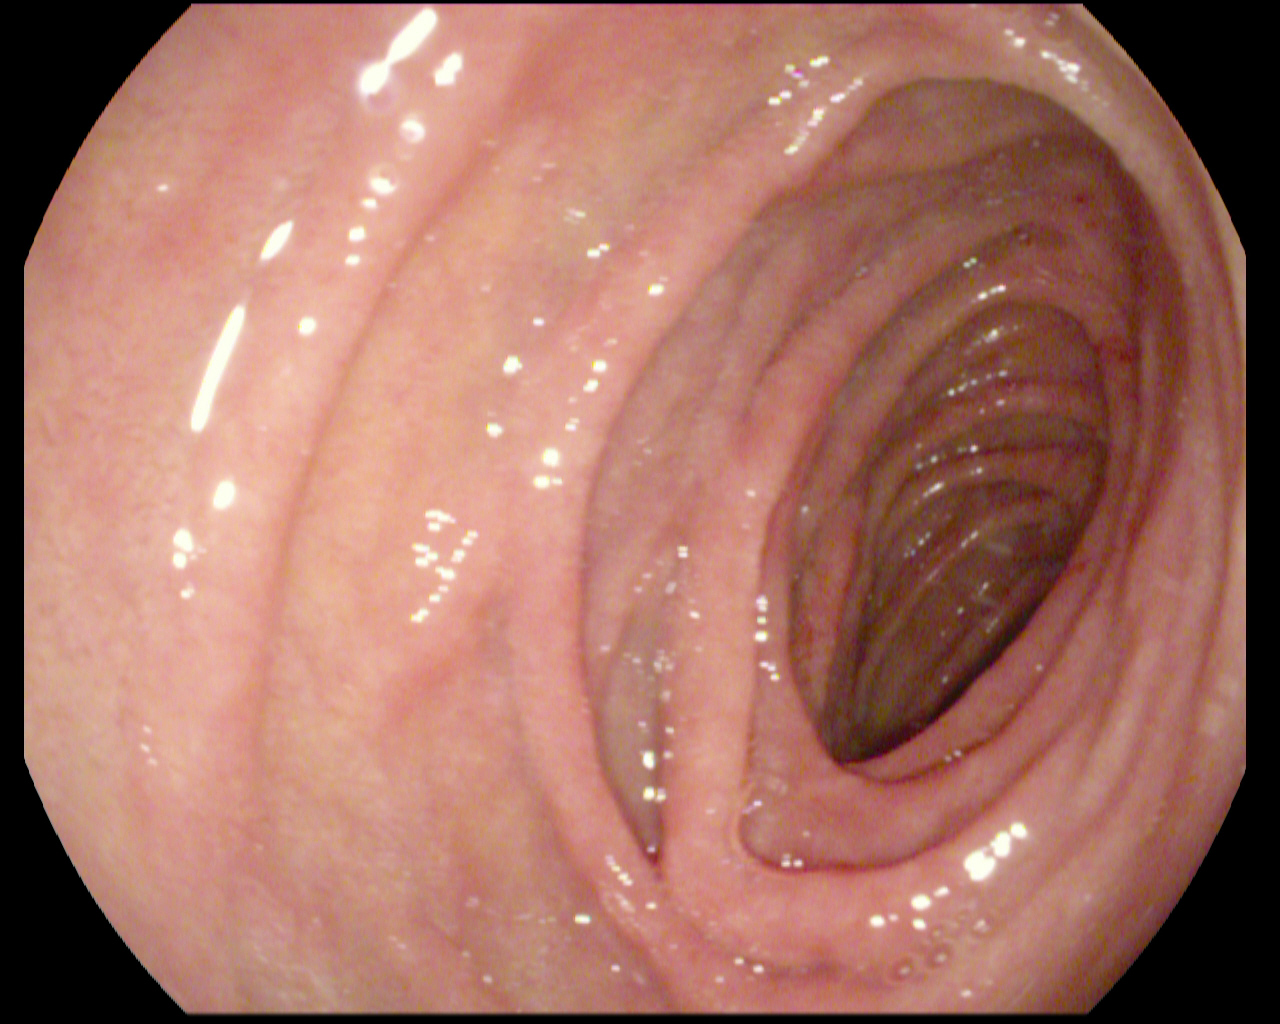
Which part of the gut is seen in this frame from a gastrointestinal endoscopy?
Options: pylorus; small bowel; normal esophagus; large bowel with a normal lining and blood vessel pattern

small bowel